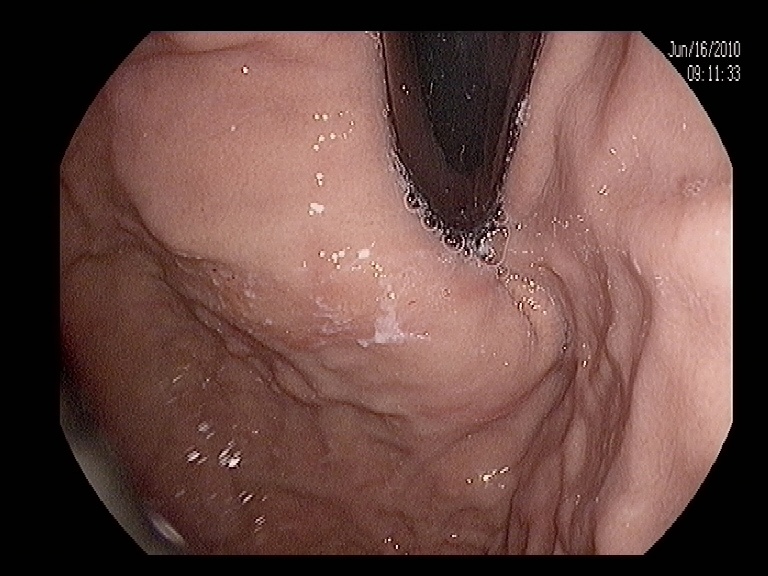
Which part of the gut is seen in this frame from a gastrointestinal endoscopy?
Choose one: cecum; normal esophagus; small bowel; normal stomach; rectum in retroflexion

normal stomach